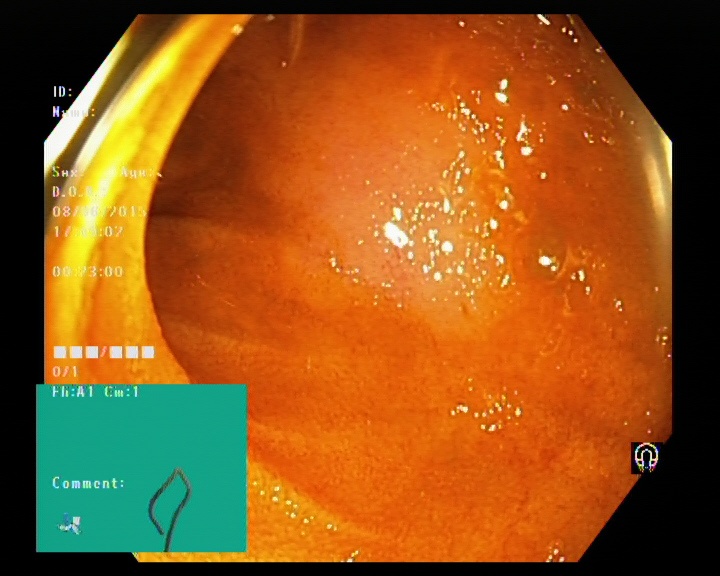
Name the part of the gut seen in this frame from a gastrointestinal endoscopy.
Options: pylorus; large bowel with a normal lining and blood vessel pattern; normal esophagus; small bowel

large bowel with a normal lining and blood vessel pattern